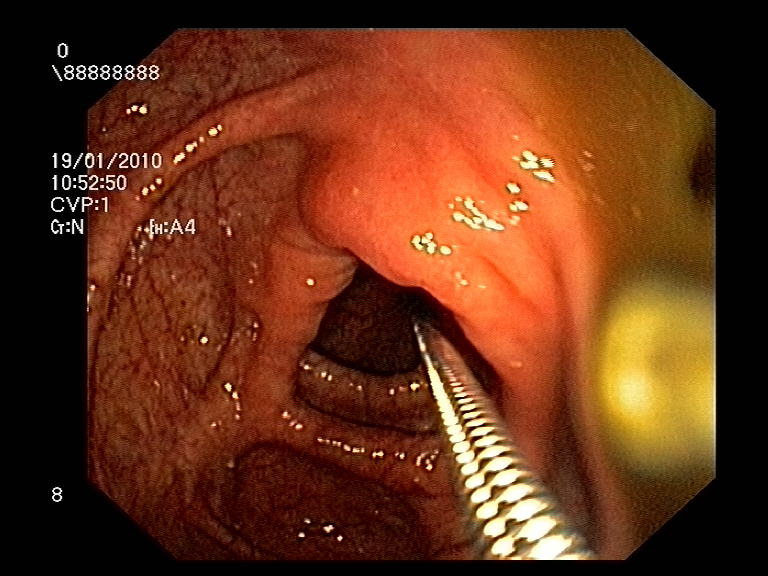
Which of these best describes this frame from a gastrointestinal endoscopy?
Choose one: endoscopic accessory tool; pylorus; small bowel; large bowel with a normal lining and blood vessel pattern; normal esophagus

endoscopic accessory tool